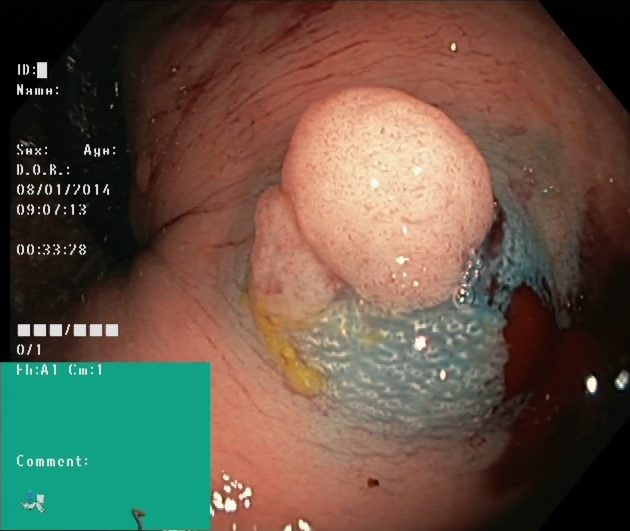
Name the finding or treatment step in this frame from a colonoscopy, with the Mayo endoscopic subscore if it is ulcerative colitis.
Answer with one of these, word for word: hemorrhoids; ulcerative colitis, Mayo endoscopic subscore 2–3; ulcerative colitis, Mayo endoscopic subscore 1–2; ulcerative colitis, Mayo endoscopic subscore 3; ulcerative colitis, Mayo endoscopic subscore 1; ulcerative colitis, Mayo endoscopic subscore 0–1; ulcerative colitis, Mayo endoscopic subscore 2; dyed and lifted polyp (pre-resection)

dyed and lifted polyp (pre-resection)